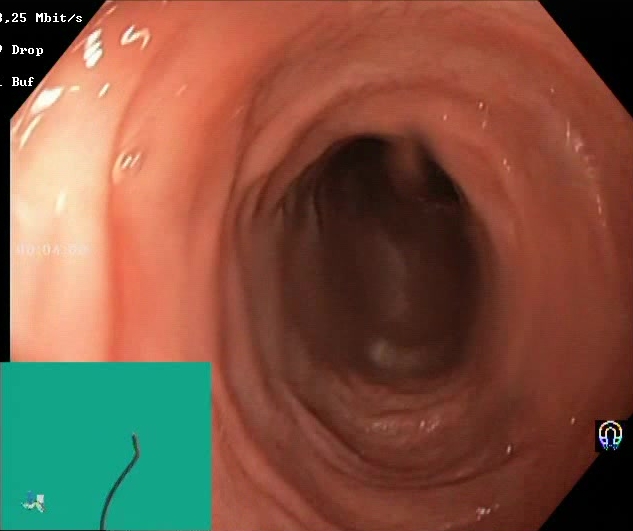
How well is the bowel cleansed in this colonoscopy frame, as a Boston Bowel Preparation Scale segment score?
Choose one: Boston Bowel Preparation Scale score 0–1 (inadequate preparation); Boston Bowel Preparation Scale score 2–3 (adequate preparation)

Boston Bowel Preparation Scale score 2–3 (adequate preparation)